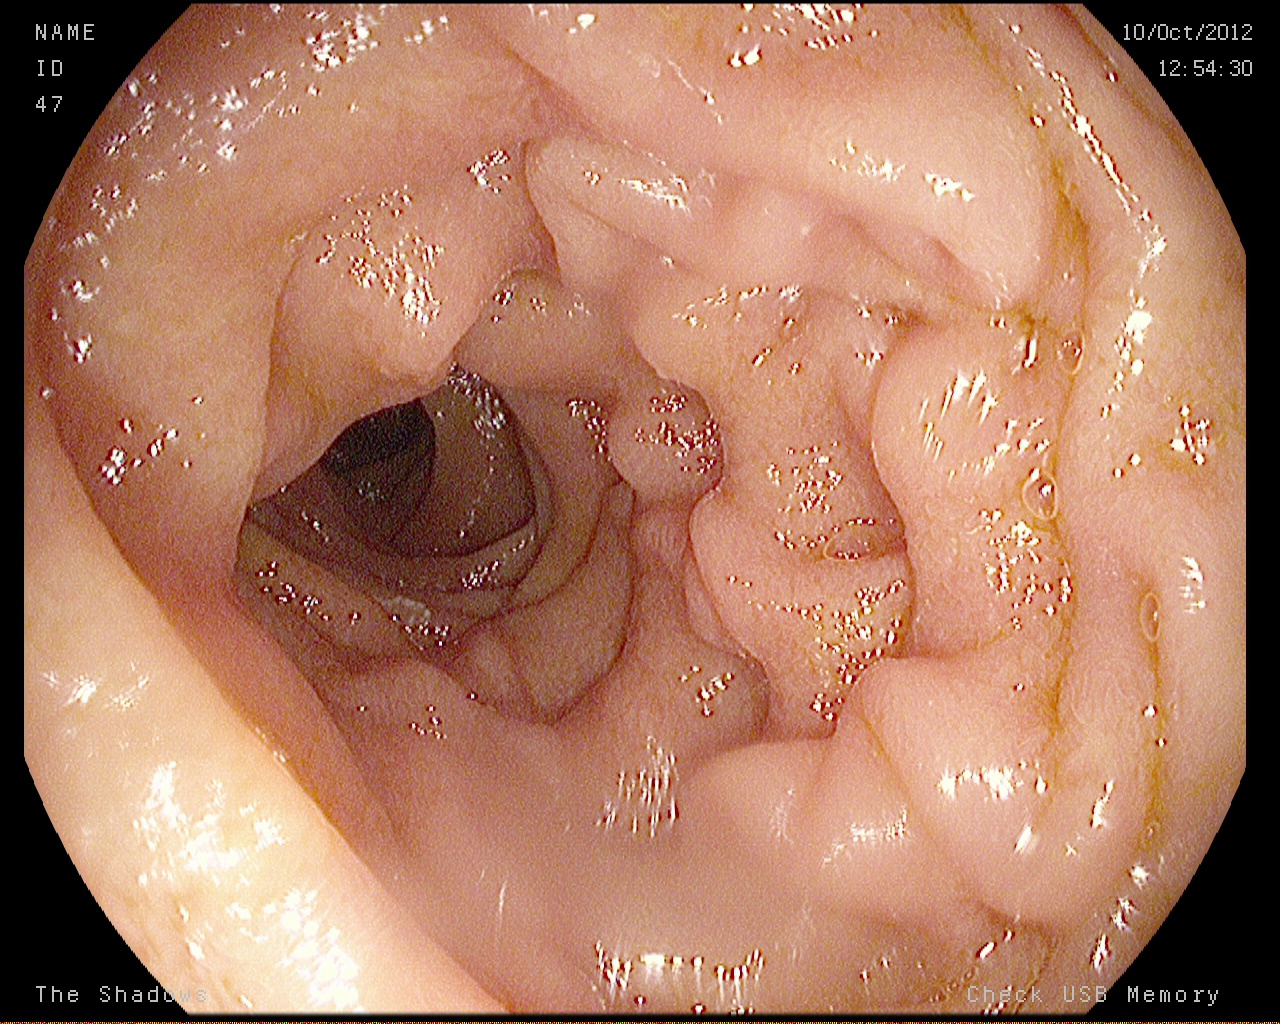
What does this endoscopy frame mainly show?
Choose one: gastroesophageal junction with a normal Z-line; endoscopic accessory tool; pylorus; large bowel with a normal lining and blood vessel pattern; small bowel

small bowel